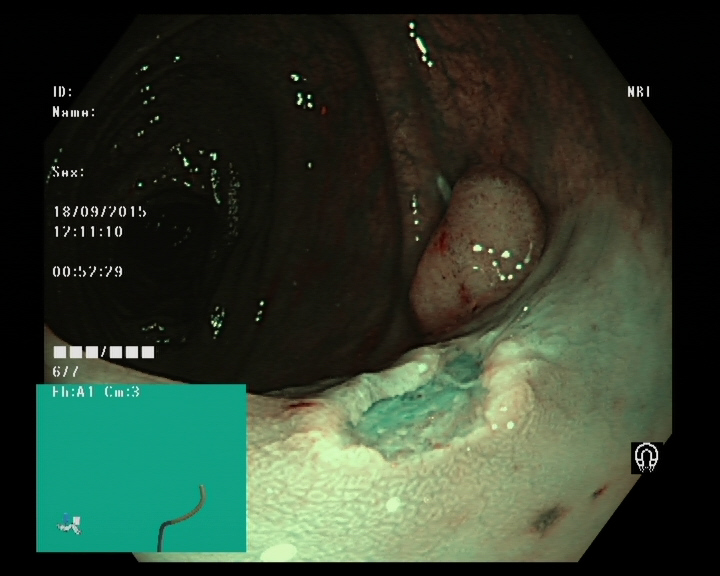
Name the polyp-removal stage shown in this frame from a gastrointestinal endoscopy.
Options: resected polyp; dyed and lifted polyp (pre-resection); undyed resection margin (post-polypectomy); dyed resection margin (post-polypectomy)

resected polyp